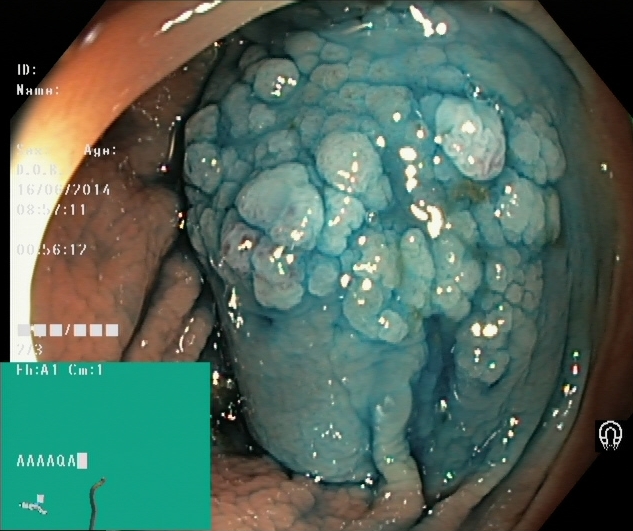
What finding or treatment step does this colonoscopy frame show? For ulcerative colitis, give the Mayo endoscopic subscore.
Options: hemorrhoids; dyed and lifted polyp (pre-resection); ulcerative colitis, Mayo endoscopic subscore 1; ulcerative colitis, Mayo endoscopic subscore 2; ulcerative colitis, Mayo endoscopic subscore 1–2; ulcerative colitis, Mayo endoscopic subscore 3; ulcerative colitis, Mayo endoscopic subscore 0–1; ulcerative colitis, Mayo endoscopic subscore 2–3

dyed and lifted polyp (pre-resection)